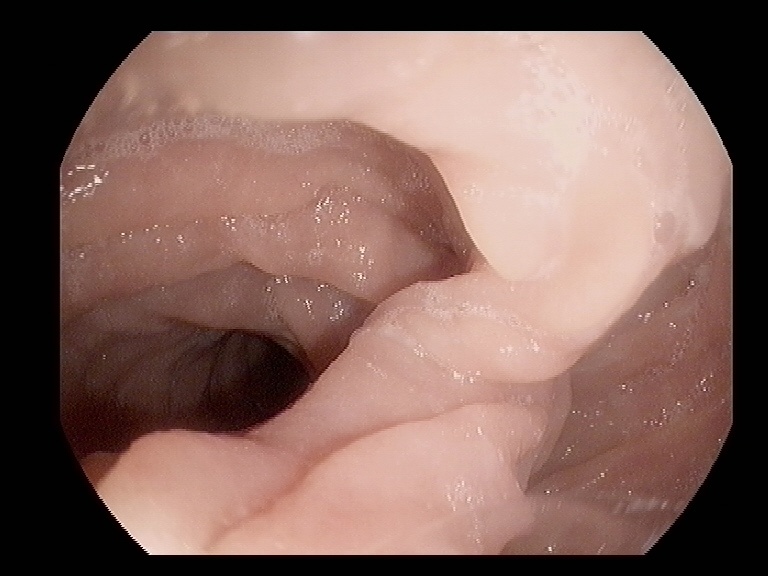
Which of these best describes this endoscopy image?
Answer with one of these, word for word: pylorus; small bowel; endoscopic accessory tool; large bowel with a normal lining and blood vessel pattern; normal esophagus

small bowel